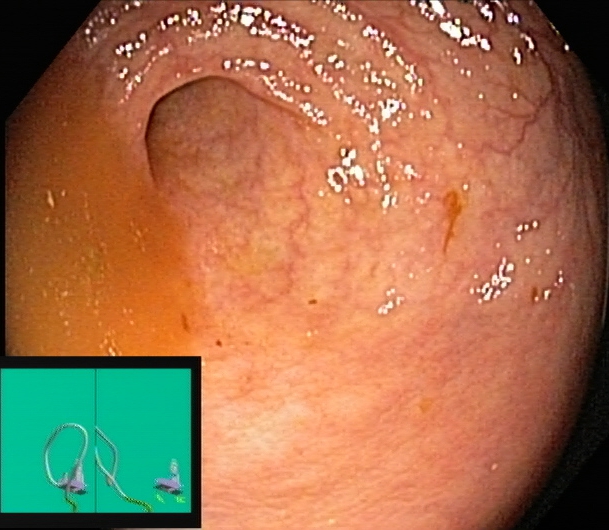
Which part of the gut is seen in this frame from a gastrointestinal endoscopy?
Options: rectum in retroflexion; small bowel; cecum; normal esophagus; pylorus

cecum